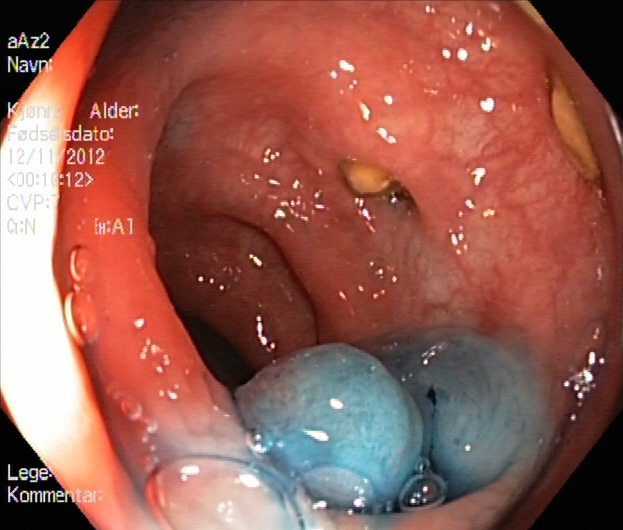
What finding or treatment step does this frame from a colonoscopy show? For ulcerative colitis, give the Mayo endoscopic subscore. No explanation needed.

dyed and lifted polyp (pre-resection)